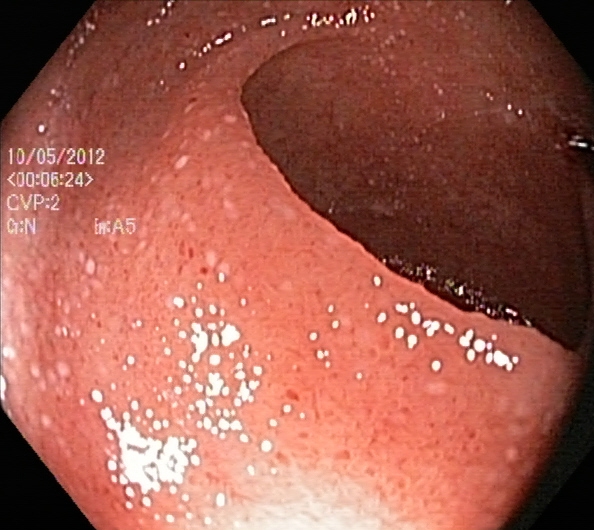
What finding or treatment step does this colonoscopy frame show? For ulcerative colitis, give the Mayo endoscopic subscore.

ulcerative colitis, Mayo endoscopic subscore 2